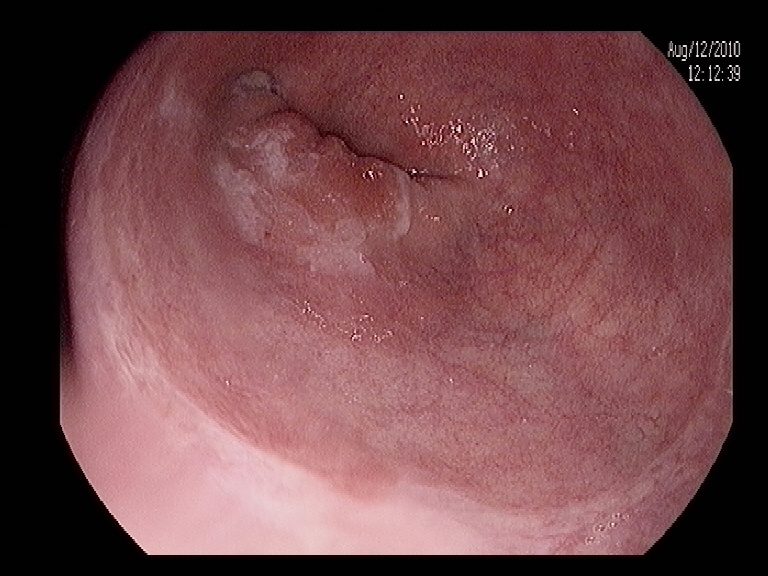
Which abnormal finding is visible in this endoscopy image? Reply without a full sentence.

Barrett's esophagus